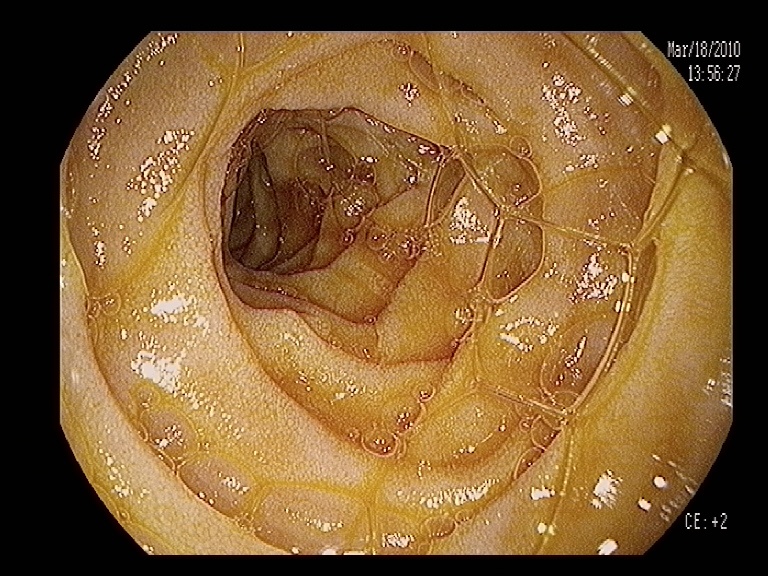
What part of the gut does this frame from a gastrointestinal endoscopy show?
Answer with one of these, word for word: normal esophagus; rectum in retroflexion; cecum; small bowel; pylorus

small bowel